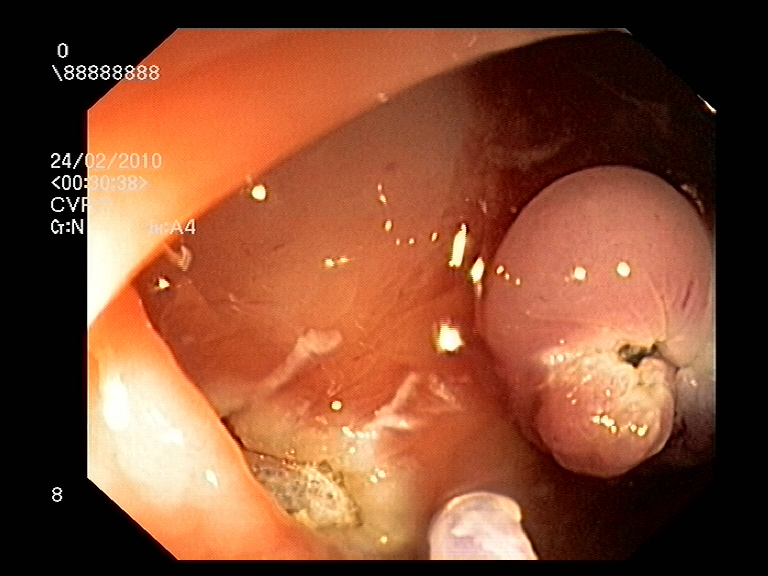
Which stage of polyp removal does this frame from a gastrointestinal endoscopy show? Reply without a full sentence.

resected polyp